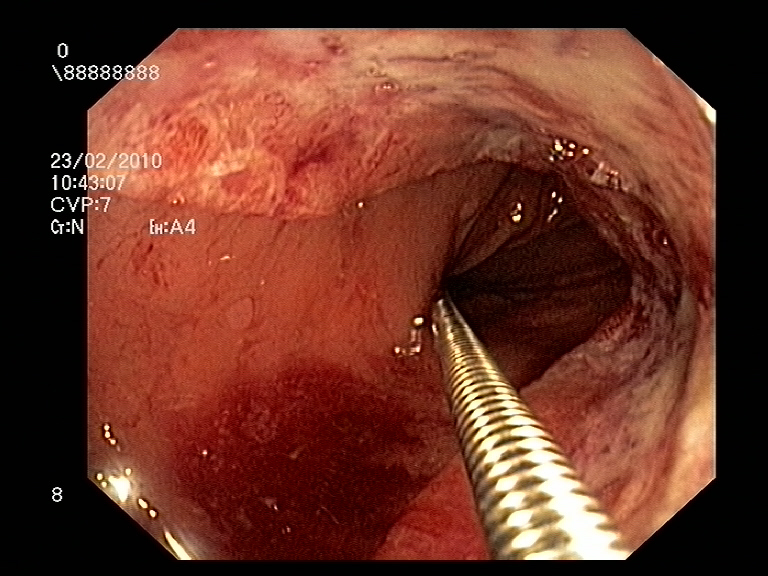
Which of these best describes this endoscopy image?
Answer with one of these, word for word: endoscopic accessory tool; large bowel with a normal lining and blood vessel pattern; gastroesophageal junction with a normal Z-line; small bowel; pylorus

endoscopic accessory tool